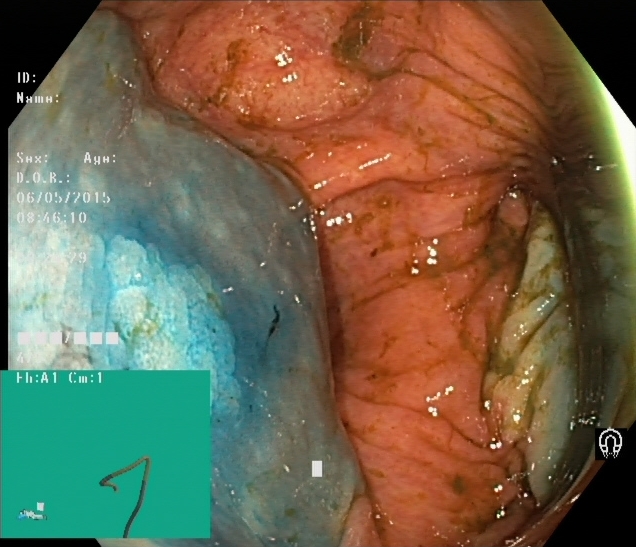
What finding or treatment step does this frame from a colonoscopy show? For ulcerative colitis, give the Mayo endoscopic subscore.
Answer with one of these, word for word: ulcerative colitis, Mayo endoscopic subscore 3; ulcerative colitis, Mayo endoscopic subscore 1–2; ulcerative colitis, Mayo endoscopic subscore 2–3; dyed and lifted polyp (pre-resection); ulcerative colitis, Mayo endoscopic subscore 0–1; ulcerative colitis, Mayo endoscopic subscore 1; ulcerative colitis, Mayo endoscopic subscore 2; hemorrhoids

dyed and lifted polyp (pre-resection)